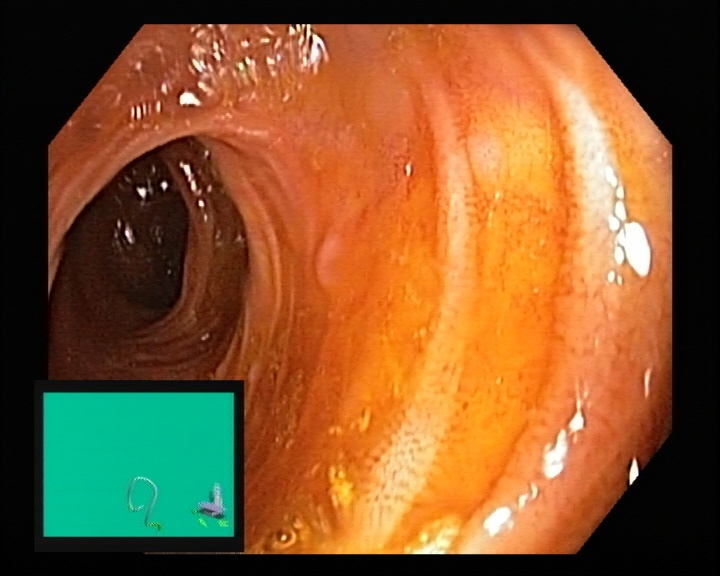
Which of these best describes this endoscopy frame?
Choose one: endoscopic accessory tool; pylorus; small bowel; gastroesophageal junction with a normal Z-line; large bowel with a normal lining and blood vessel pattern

large bowel with a normal lining and blood vessel pattern